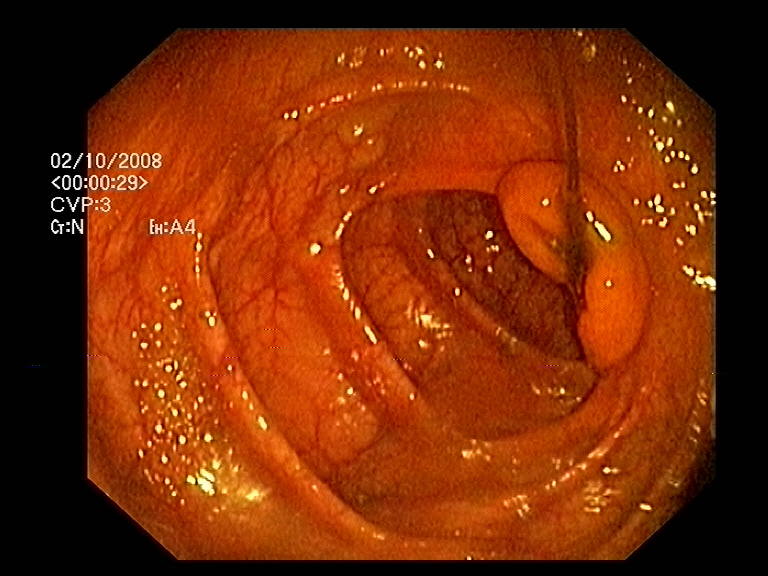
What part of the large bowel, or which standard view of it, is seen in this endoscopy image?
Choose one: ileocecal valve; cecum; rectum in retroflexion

ileocecal valve